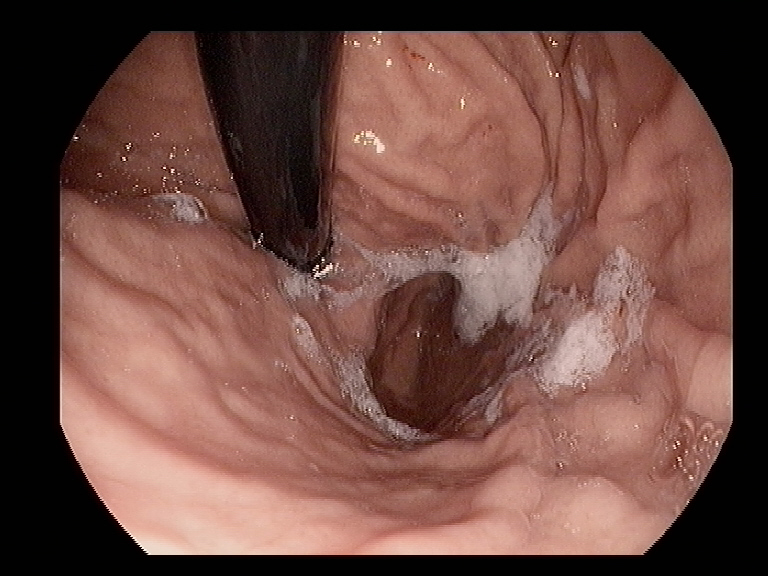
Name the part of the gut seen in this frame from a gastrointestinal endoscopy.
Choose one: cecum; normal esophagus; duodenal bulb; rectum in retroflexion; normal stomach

normal stomach